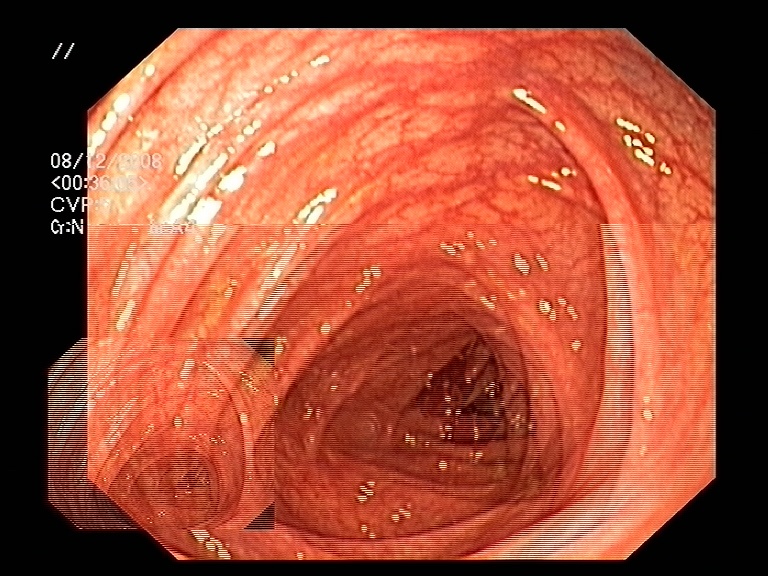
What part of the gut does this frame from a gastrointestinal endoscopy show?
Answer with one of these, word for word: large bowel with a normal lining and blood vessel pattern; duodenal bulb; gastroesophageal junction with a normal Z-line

large bowel with a normal lining and blood vessel pattern